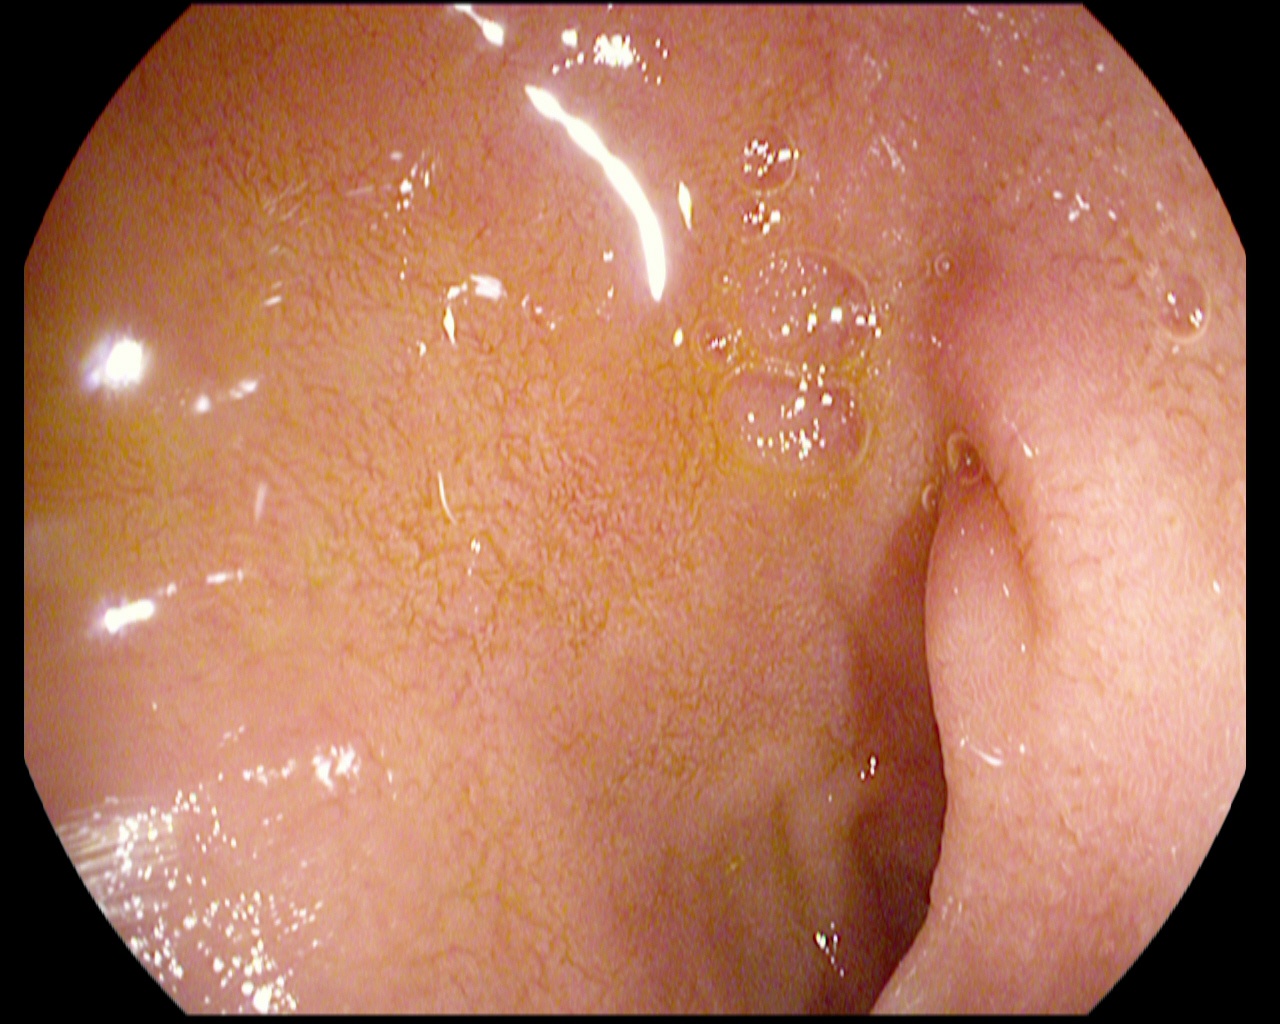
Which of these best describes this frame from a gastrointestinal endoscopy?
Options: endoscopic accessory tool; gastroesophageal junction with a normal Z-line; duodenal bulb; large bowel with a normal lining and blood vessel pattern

duodenal bulb